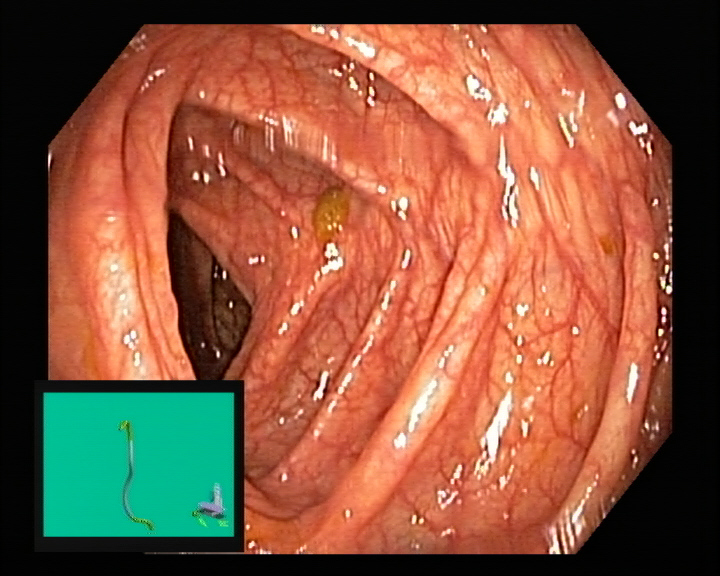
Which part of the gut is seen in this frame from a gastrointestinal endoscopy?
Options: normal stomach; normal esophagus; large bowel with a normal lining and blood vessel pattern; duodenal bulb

large bowel with a normal lining and blood vessel pattern